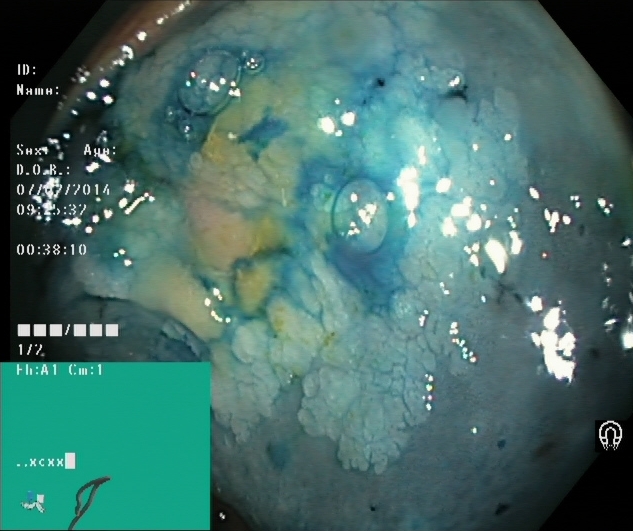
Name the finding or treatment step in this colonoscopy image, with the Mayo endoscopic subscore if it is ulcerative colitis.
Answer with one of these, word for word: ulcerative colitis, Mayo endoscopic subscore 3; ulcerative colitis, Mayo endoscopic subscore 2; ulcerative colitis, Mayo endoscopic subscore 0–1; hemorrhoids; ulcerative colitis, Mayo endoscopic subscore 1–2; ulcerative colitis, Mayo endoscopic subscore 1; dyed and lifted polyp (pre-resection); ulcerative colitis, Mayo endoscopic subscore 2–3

dyed and lifted polyp (pre-resection)